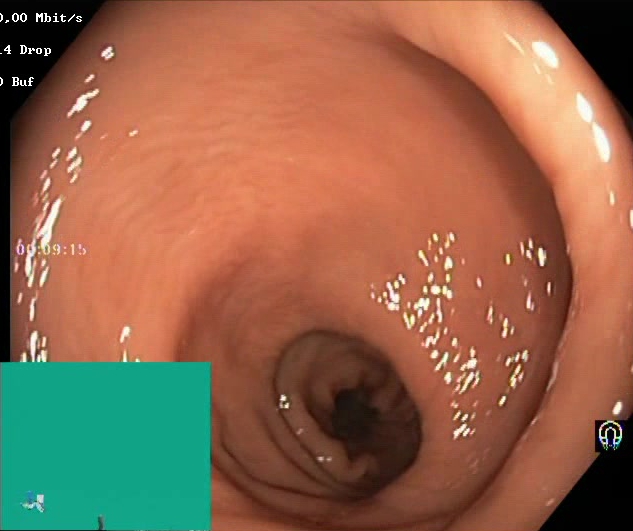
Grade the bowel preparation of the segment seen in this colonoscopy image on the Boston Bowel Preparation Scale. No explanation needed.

Boston Bowel Preparation Scale score 2–3 (adequate preparation)